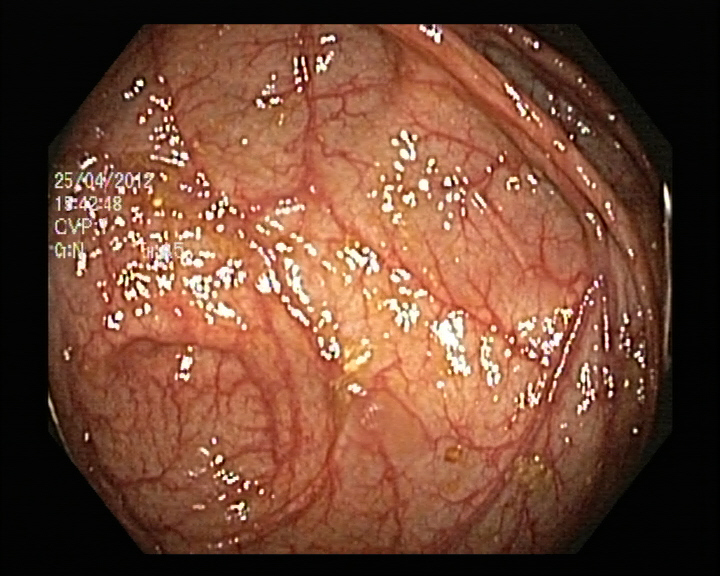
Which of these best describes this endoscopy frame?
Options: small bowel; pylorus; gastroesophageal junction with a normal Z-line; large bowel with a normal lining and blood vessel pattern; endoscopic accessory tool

large bowel with a normal lining and blood vessel pattern